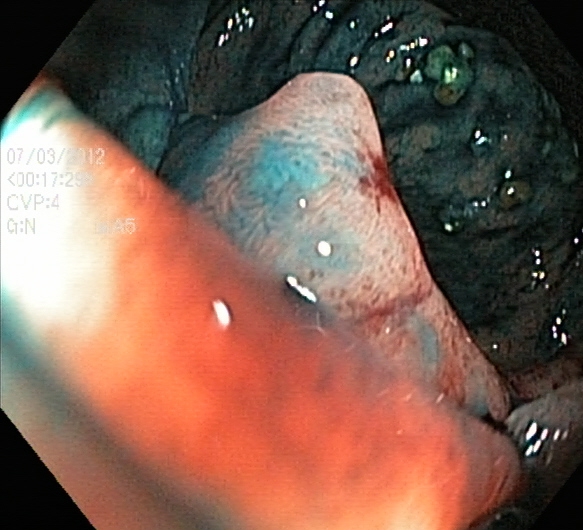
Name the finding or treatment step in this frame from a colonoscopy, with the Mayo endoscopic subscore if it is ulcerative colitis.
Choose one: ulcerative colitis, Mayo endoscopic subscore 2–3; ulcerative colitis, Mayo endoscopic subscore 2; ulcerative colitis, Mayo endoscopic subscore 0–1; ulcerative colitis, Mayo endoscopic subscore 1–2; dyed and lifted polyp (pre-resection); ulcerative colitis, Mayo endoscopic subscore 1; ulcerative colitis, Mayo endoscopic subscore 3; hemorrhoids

dyed and lifted polyp (pre-resection)